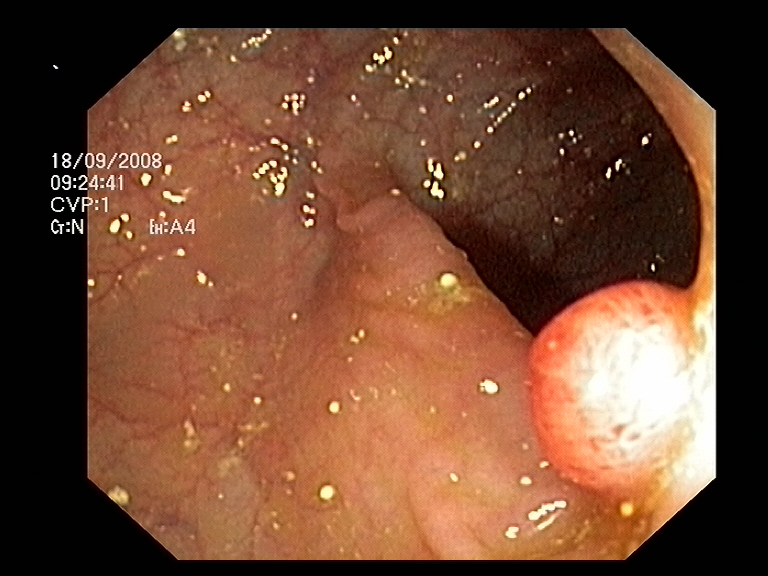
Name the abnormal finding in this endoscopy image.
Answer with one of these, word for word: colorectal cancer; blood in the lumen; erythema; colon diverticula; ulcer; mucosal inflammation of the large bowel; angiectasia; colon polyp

colon polyp